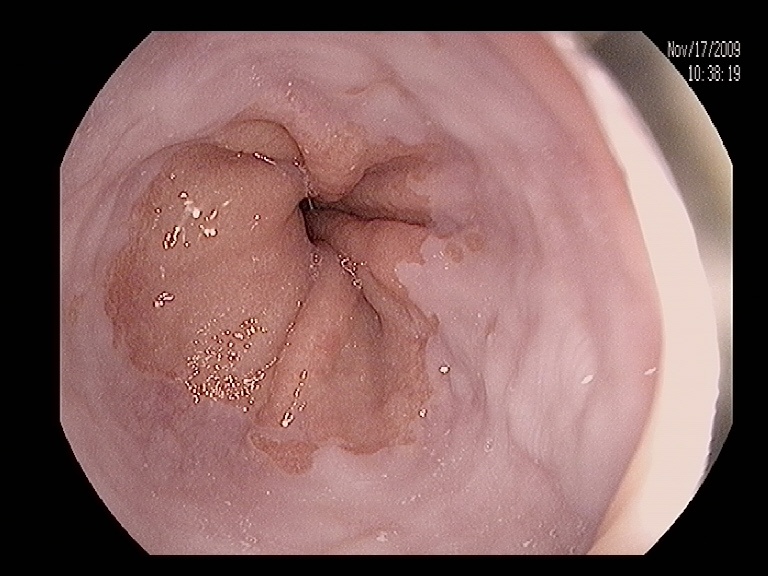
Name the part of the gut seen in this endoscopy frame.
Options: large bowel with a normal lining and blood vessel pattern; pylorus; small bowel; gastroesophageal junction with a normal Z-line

gastroesophageal junction with a normal Z-line